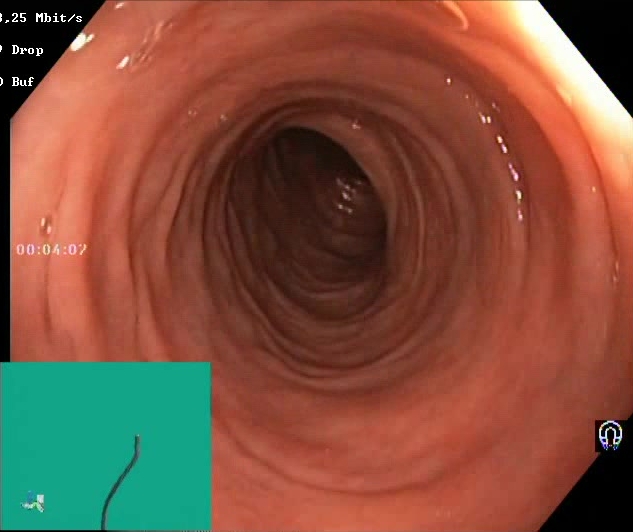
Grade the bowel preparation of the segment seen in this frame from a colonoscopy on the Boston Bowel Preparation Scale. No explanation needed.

Boston Bowel Preparation Scale score 2–3 (adequate preparation)